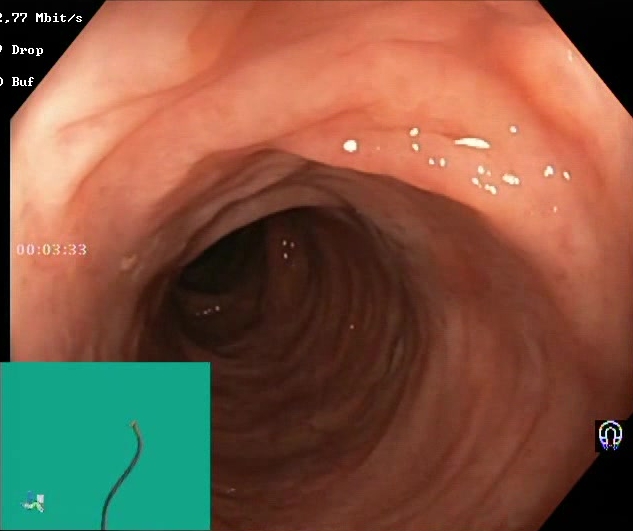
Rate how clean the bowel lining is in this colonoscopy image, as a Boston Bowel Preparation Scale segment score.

Boston Bowel Preparation Scale score 2–3 (adequate preparation)